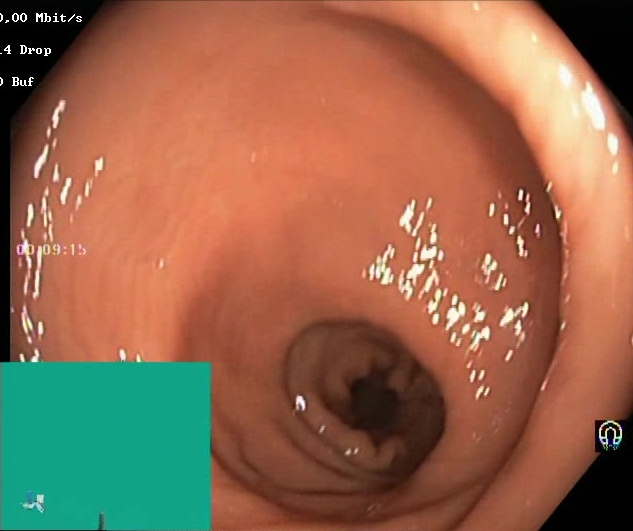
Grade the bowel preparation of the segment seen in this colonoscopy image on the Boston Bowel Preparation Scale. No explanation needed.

Boston Bowel Preparation Scale score 2–3 (adequate preparation)